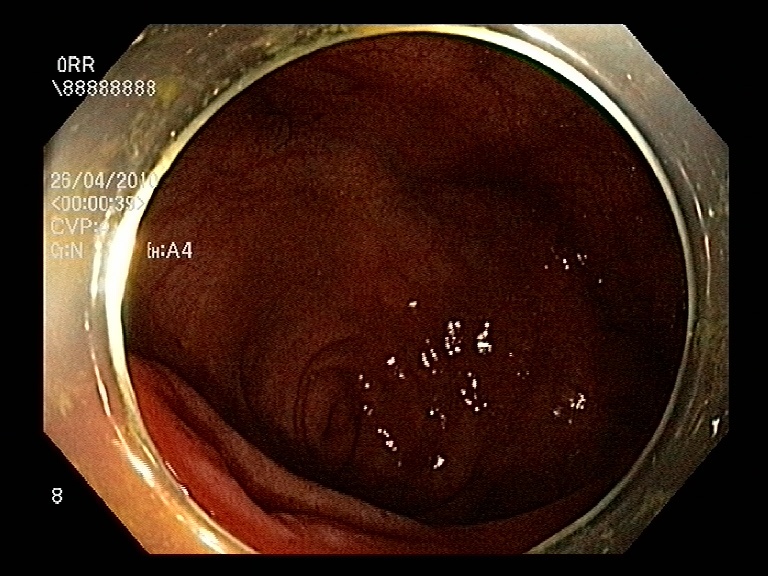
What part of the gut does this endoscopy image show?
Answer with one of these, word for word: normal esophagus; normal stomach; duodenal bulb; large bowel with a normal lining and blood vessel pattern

large bowel with a normal lining and blood vessel pattern